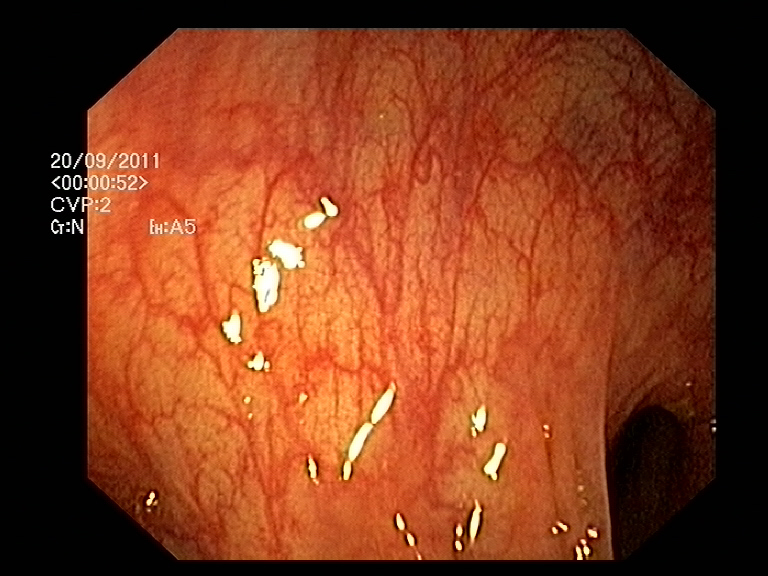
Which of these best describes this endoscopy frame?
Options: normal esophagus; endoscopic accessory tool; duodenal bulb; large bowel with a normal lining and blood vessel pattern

large bowel with a normal lining and blood vessel pattern